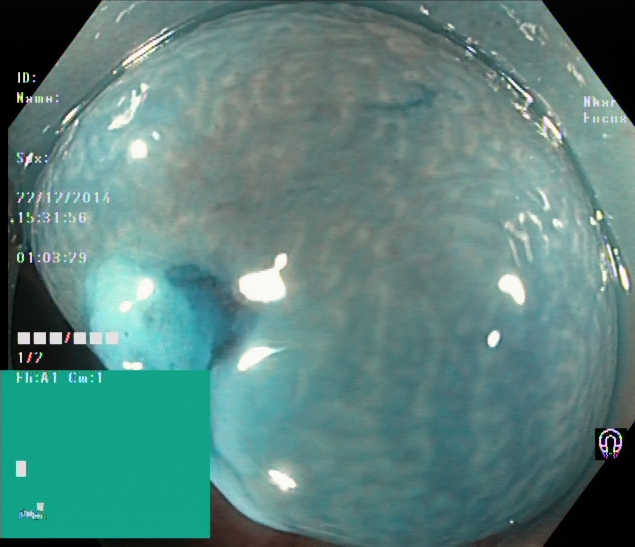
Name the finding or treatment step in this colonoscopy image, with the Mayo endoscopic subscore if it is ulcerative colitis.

dyed and lifted polyp (pre-resection)